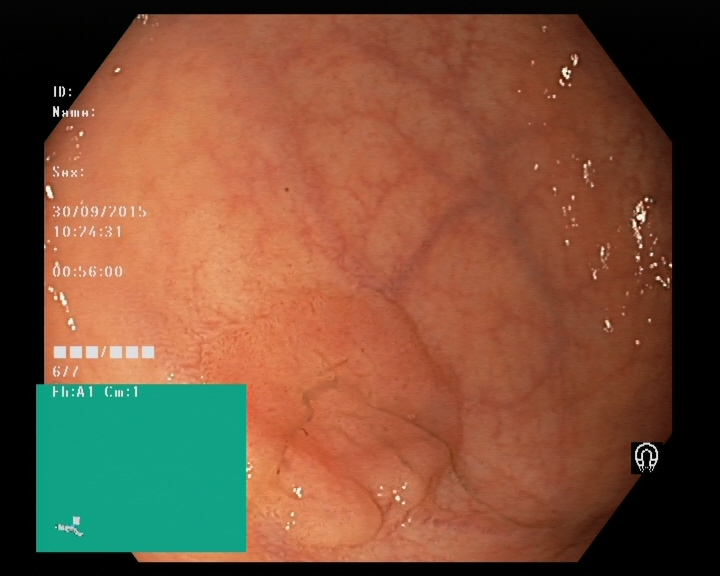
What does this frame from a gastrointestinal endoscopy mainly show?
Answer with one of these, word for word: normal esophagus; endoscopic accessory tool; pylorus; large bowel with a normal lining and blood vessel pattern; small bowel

large bowel with a normal lining and blood vessel pattern